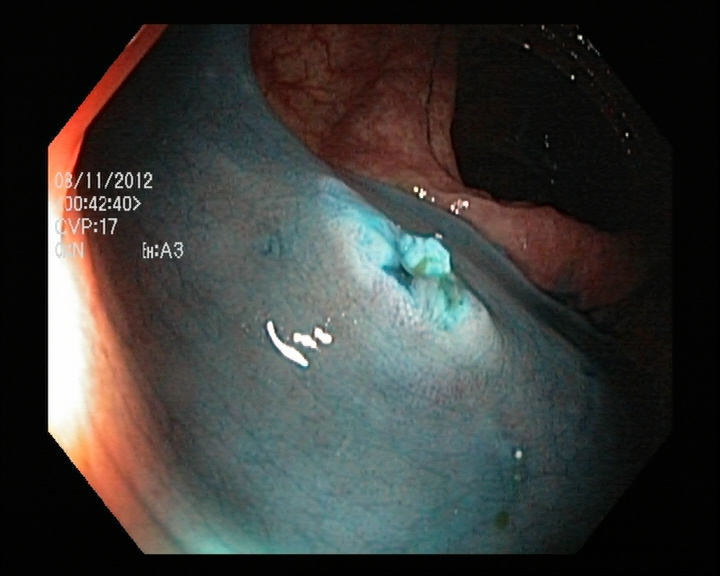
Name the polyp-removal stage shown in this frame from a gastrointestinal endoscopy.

dyed resection margin (post-polypectomy)